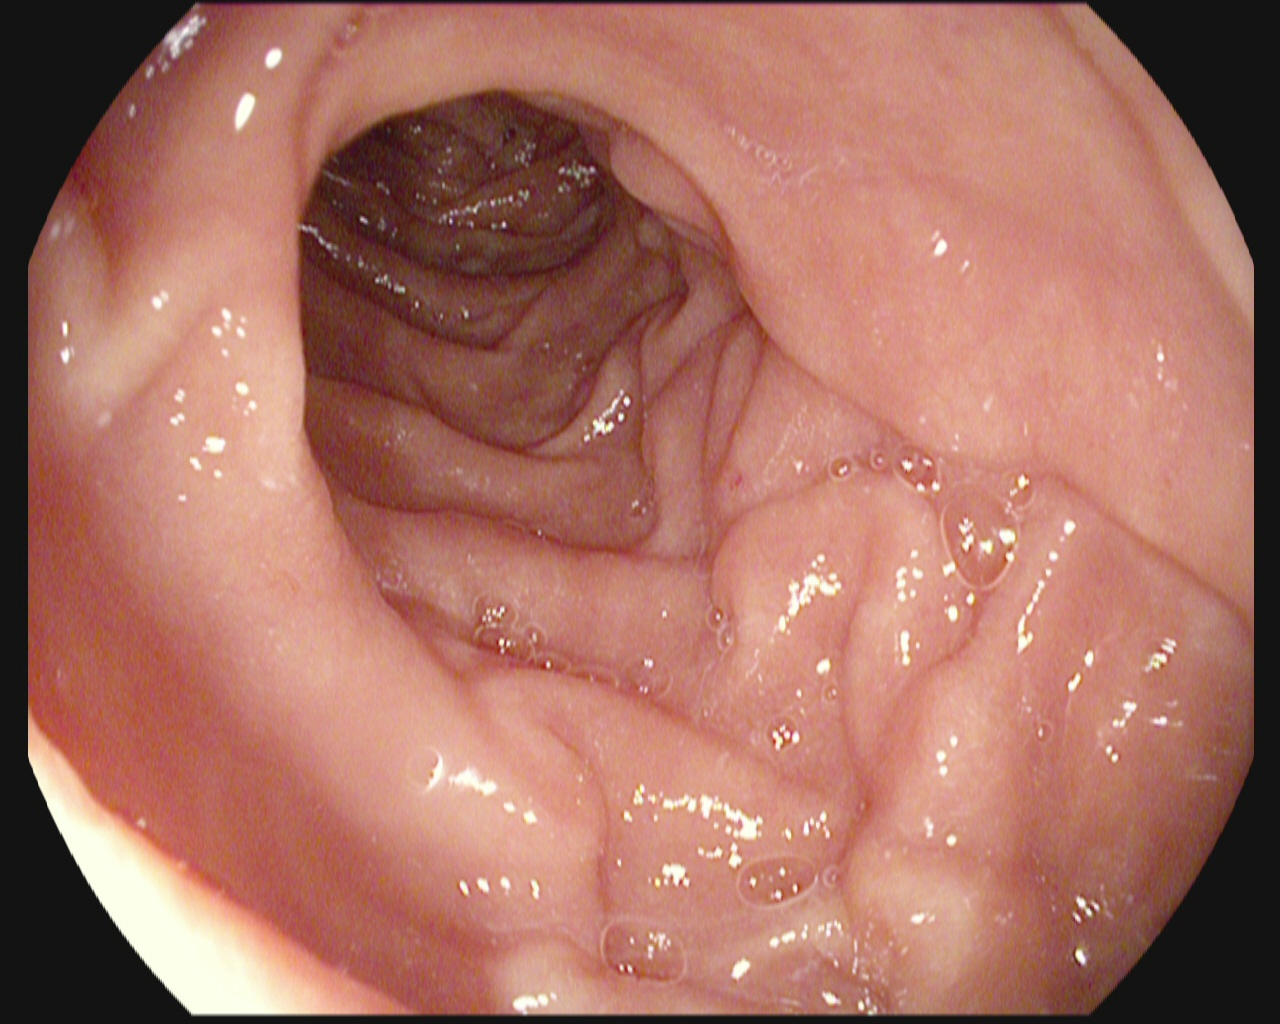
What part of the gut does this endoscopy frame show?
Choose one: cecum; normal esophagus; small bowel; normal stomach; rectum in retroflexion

small bowel